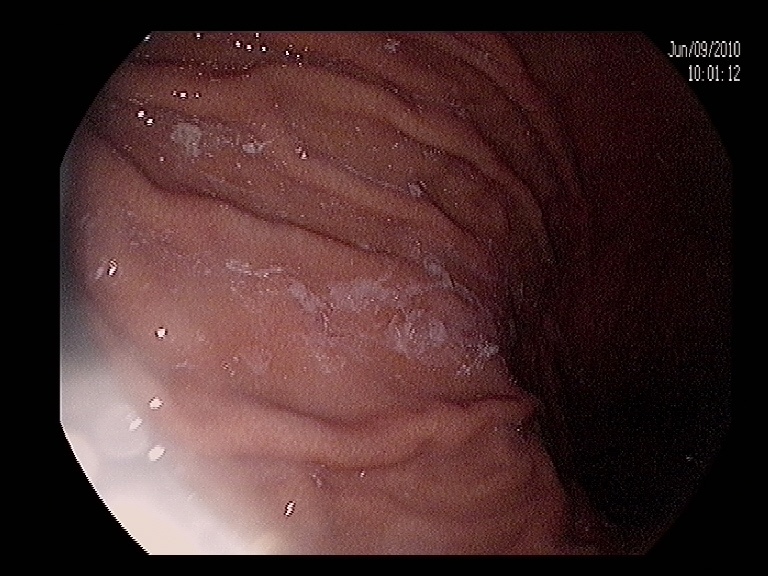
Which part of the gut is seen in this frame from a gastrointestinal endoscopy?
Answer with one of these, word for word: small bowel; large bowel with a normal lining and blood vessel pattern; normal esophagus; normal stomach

normal stomach